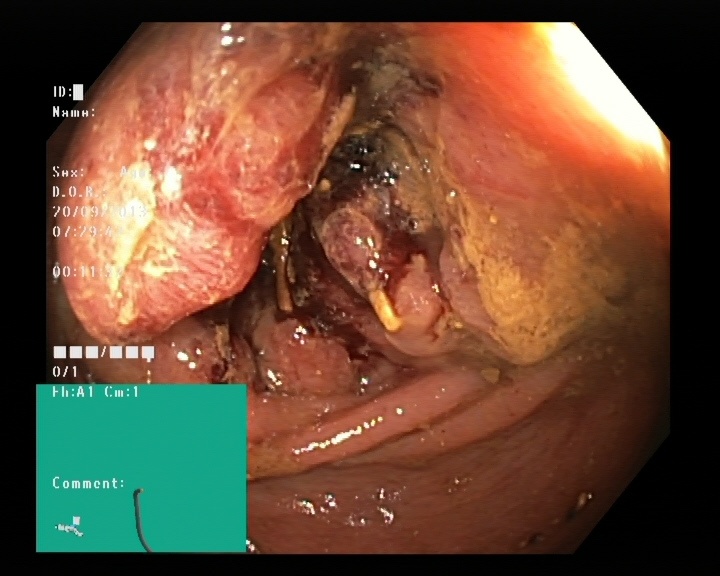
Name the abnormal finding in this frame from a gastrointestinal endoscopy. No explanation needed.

colorectal cancer